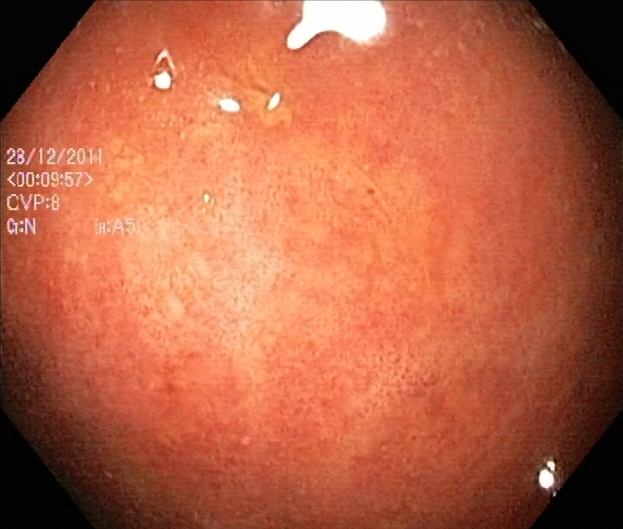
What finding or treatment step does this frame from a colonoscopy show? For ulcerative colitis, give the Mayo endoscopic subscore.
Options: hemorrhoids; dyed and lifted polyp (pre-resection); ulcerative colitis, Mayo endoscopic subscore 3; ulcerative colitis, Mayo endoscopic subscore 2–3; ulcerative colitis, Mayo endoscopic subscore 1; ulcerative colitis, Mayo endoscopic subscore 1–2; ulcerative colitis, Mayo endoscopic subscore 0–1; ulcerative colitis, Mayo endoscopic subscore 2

ulcerative colitis, Mayo endoscopic subscore 2